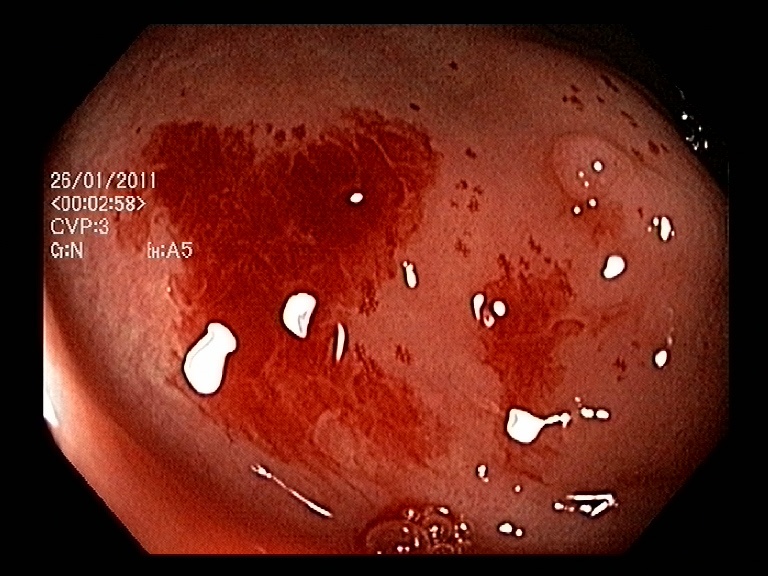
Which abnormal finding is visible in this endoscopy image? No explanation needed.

colon polyp